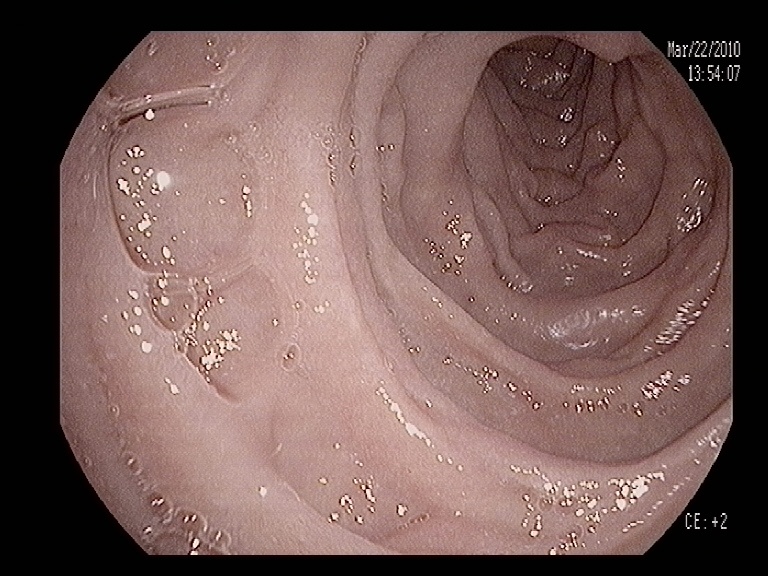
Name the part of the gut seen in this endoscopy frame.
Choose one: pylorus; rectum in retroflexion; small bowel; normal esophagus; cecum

small bowel